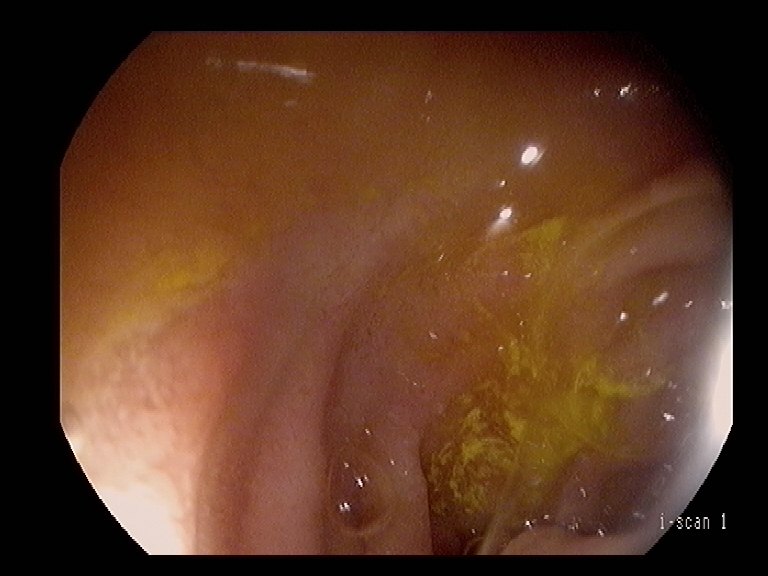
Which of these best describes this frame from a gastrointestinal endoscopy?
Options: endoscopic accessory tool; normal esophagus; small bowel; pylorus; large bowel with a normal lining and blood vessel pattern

small bowel